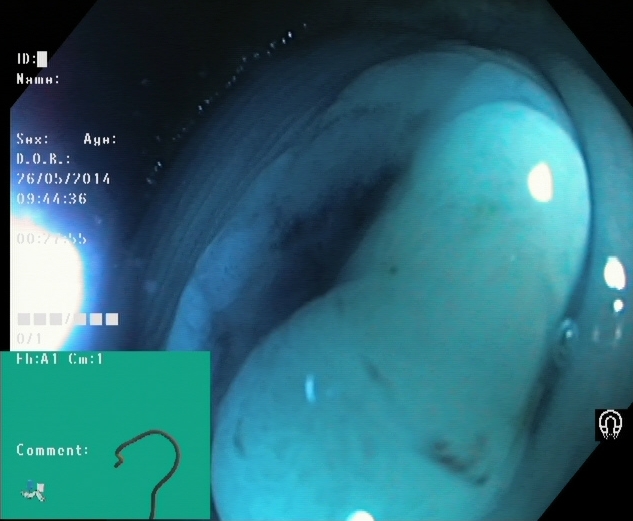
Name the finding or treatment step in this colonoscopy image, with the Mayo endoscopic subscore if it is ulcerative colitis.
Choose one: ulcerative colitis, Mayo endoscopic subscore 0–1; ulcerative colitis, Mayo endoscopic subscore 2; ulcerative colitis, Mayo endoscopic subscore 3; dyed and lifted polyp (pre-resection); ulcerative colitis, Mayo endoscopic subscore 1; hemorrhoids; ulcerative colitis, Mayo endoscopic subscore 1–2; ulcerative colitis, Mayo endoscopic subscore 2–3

dyed and lifted polyp (pre-resection)